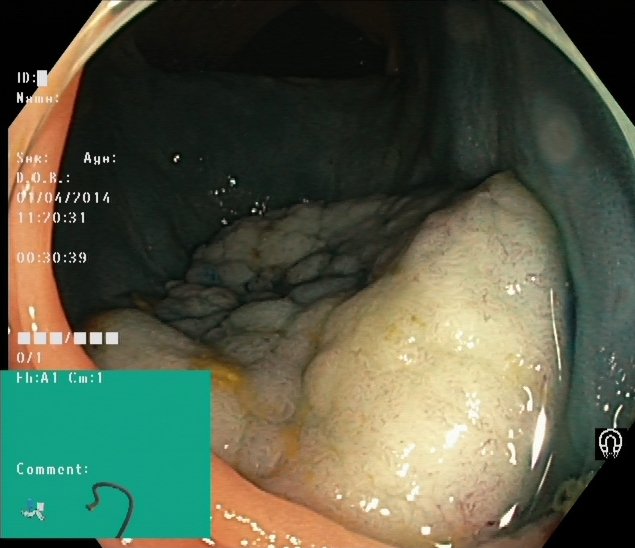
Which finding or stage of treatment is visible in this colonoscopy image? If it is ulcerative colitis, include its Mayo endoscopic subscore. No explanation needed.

dyed and lifted polyp (pre-resection)